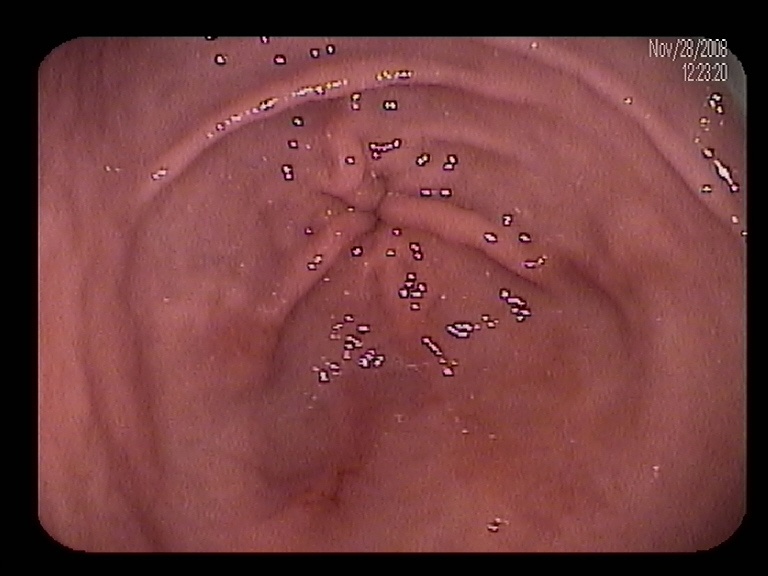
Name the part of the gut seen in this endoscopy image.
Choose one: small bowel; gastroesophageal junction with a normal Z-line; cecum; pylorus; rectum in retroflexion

pylorus